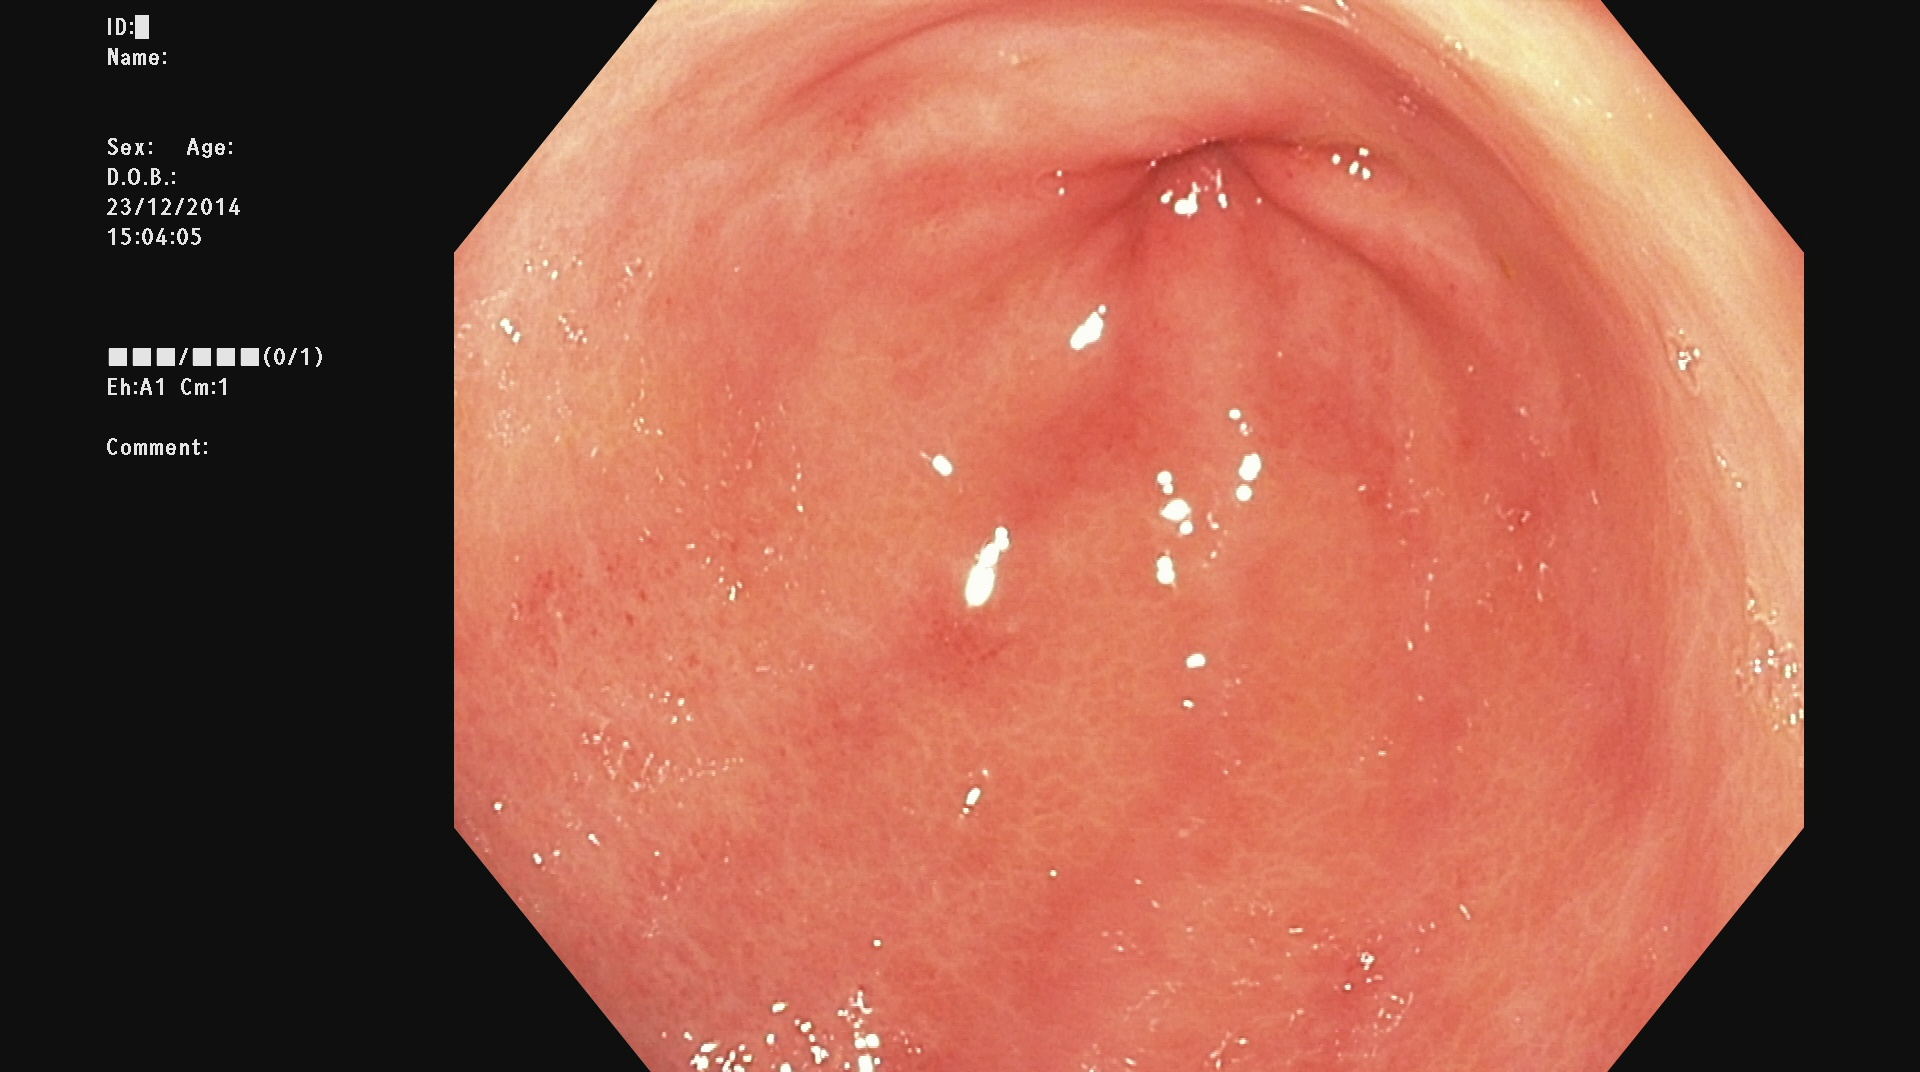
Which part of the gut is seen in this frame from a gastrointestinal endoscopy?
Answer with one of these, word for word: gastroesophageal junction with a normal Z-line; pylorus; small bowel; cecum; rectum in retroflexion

pylorus